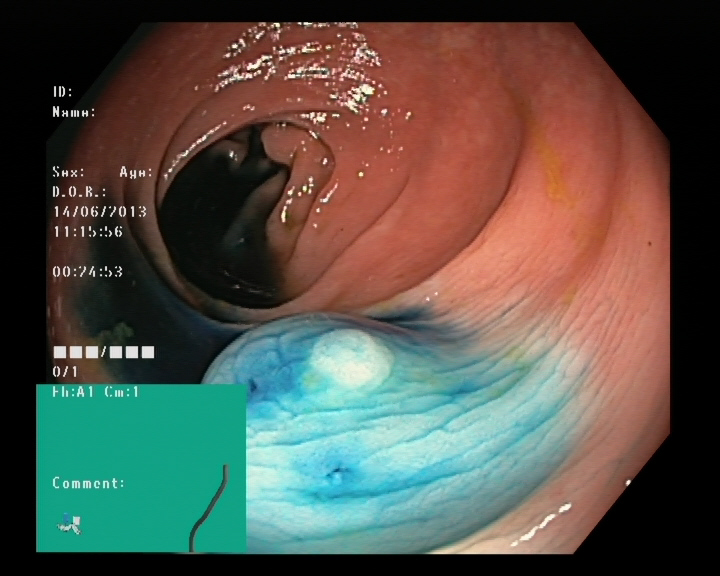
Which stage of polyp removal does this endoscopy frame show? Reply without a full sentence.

dyed and lifted polyp (pre-resection)